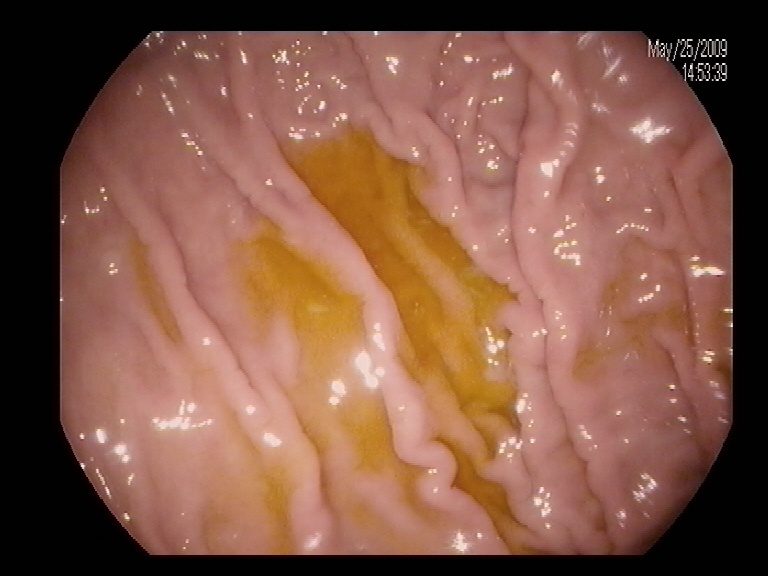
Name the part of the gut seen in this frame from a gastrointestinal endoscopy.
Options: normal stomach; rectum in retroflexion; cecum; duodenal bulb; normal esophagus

normal stomach